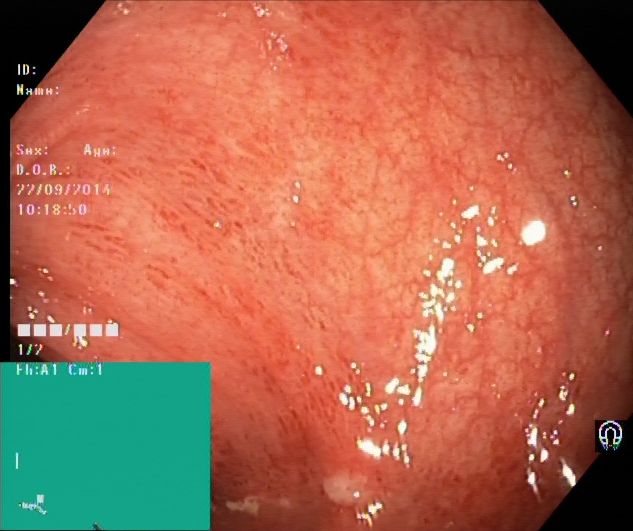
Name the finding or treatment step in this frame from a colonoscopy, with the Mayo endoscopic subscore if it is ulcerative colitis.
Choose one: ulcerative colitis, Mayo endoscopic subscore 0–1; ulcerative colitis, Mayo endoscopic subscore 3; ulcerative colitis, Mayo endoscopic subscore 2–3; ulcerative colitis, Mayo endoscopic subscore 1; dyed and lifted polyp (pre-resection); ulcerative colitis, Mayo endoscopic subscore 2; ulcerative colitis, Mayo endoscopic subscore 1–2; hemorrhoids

ulcerative colitis, Mayo endoscopic subscore 1